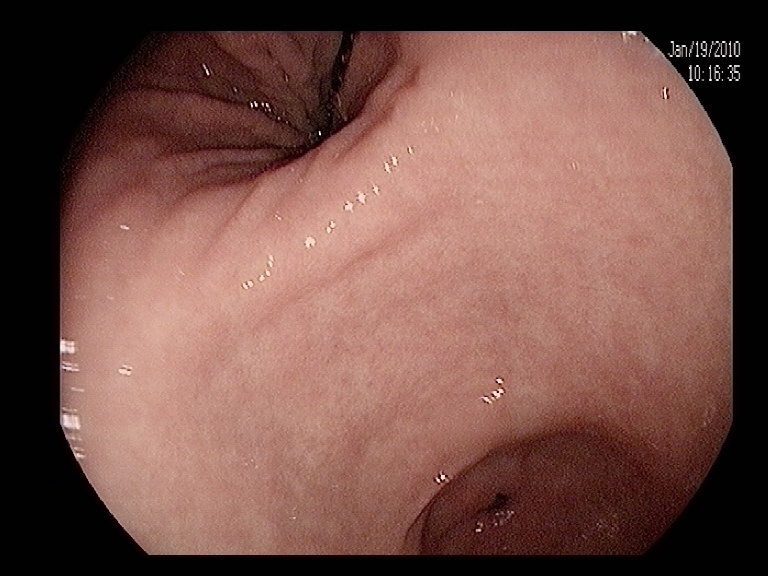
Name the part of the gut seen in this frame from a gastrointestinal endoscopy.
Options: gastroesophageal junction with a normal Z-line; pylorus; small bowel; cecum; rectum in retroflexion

pylorus